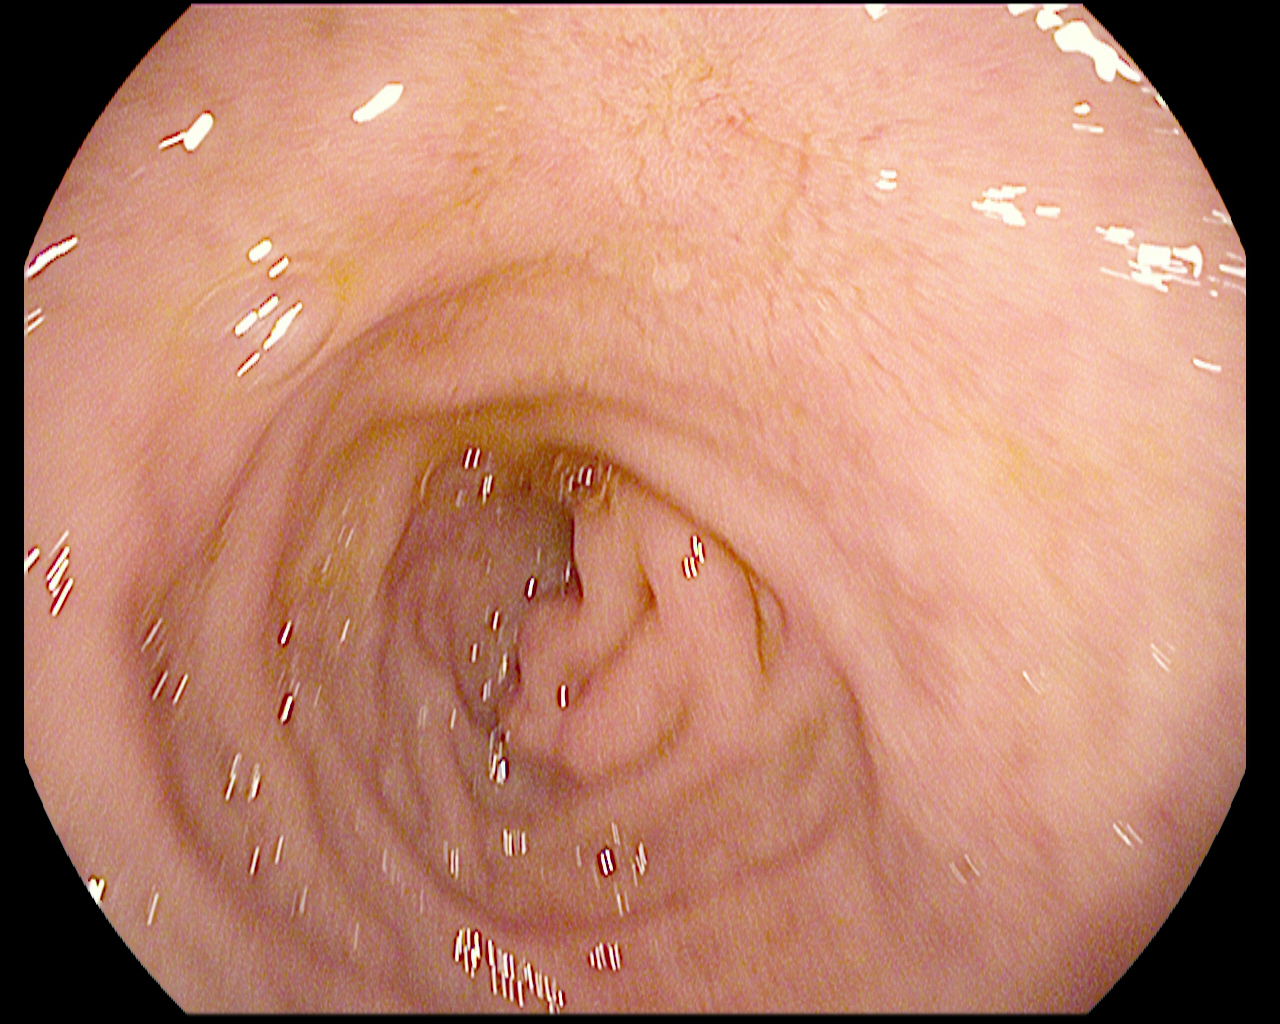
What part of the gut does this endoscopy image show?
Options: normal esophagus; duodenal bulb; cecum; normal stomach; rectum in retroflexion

duodenal bulb